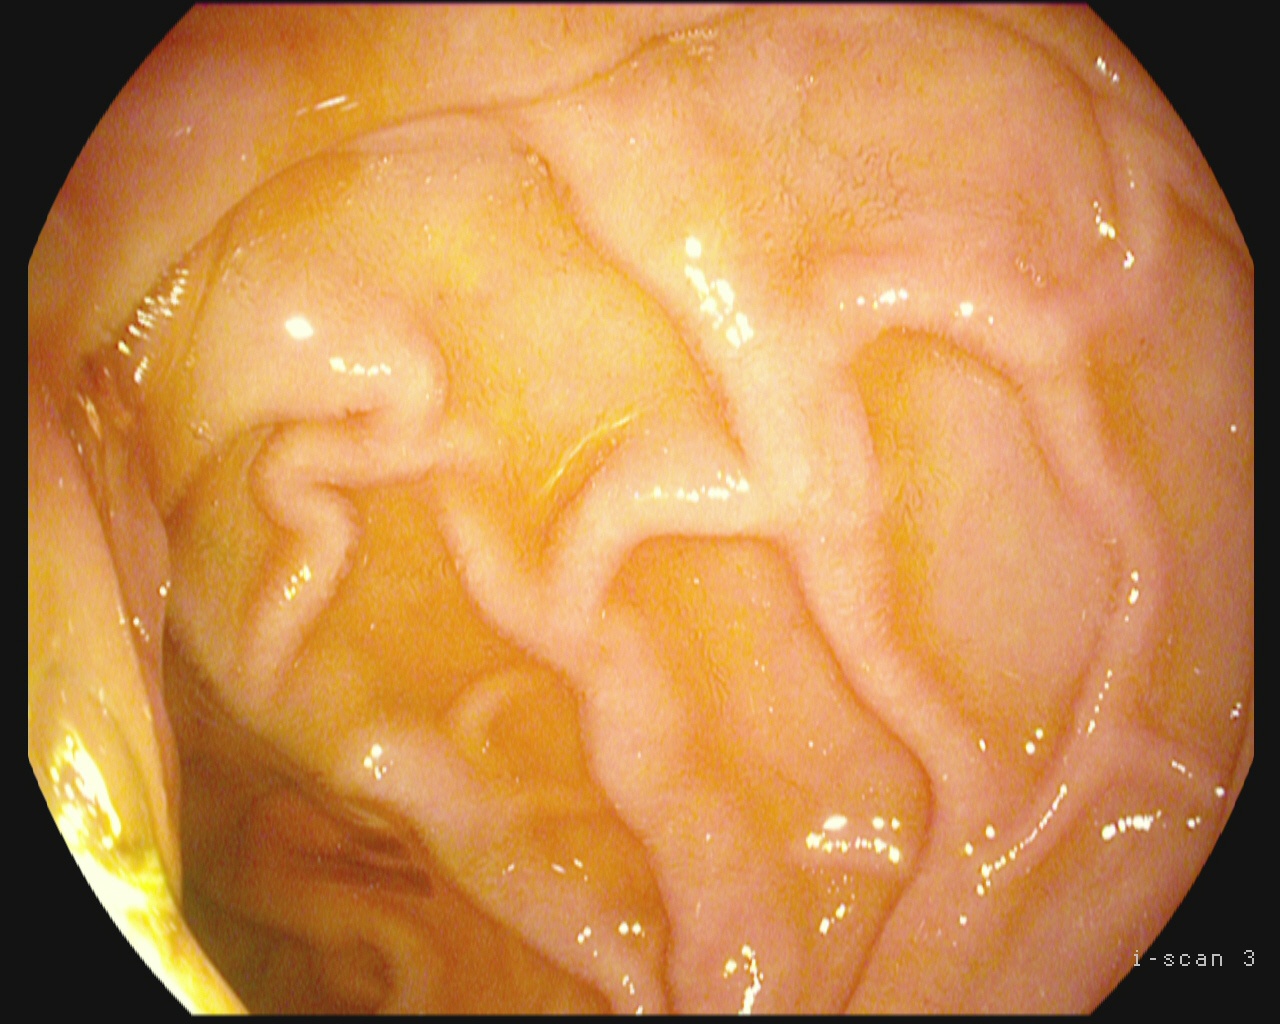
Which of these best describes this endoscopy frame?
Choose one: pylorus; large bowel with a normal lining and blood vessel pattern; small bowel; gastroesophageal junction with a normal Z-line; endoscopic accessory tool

small bowel